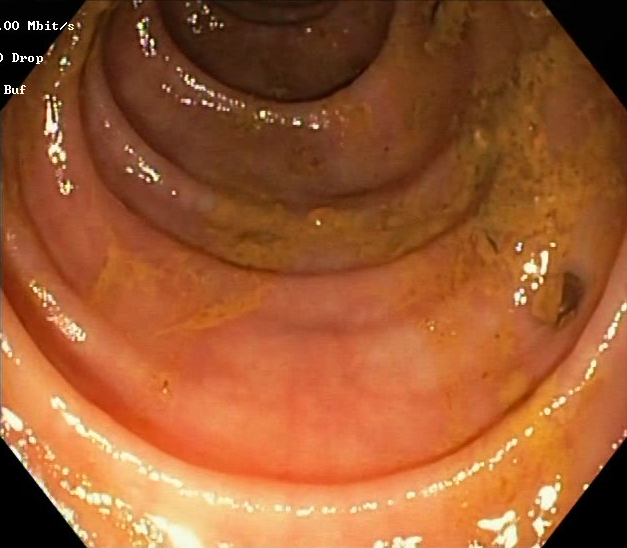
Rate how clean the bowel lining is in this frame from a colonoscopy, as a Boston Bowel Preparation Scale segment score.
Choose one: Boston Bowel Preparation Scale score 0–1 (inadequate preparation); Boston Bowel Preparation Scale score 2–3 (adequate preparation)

Boston Bowel Preparation Scale score 0–1 (inadequate preparation)